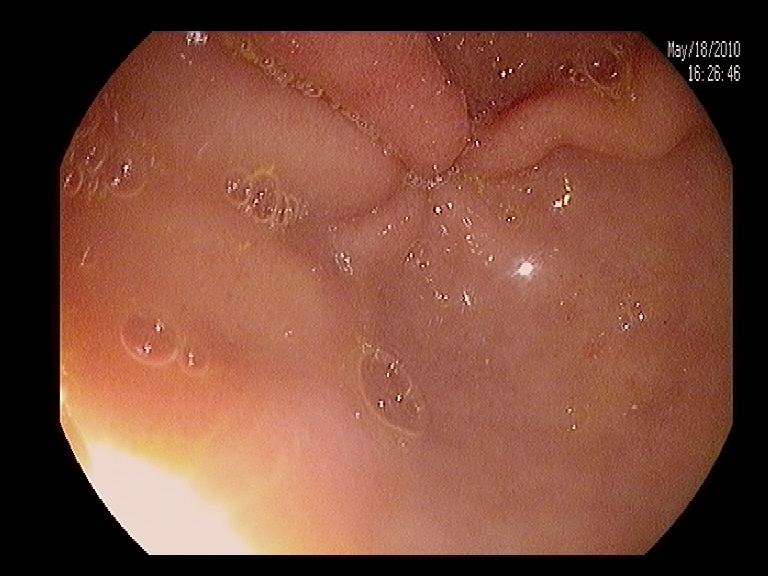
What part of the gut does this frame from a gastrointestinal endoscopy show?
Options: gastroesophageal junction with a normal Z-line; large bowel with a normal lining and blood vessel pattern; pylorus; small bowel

pylorus